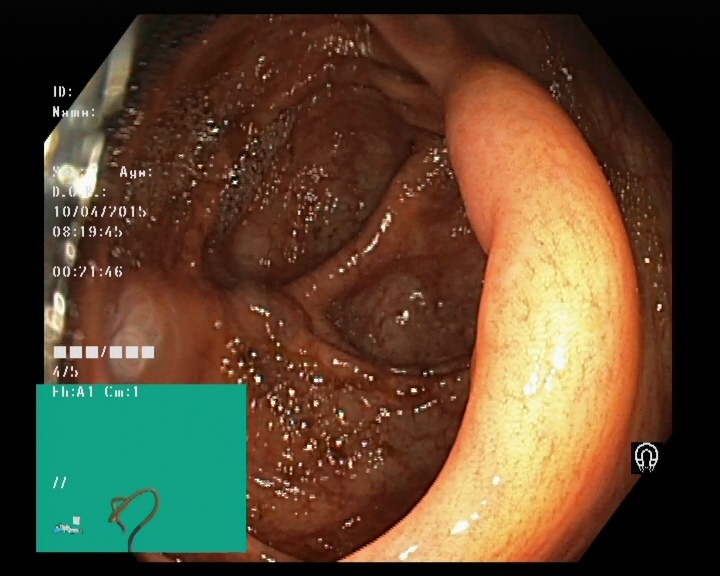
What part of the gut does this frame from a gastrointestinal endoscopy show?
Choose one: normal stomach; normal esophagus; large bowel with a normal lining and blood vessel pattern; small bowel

large bowel with a normal lining and blood vessel pattern